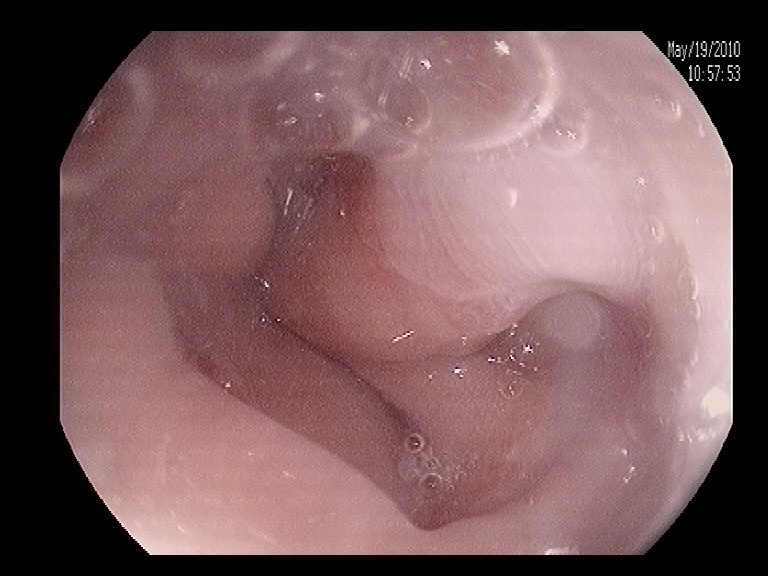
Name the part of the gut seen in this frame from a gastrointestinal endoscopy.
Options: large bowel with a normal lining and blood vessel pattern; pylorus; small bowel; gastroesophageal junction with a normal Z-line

gastroesophageal junction with a normal Z-line